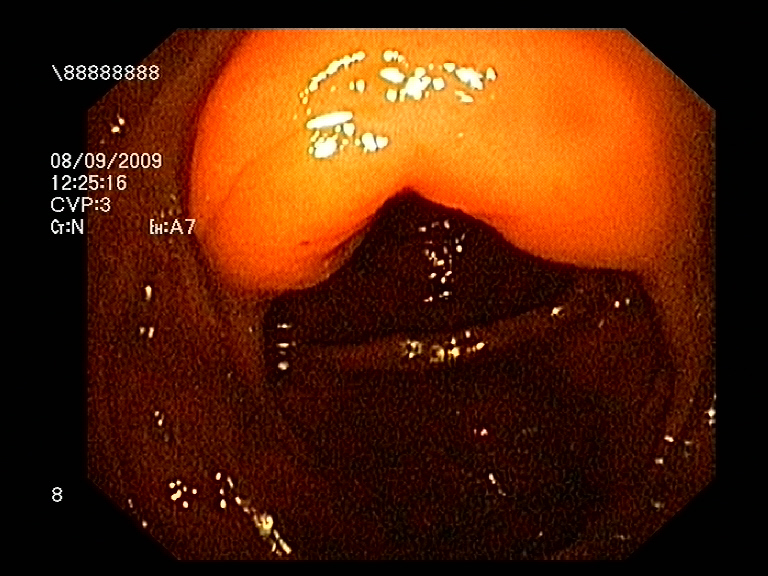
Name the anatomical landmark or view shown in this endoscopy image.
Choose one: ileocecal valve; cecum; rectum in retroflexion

ileocecal valve